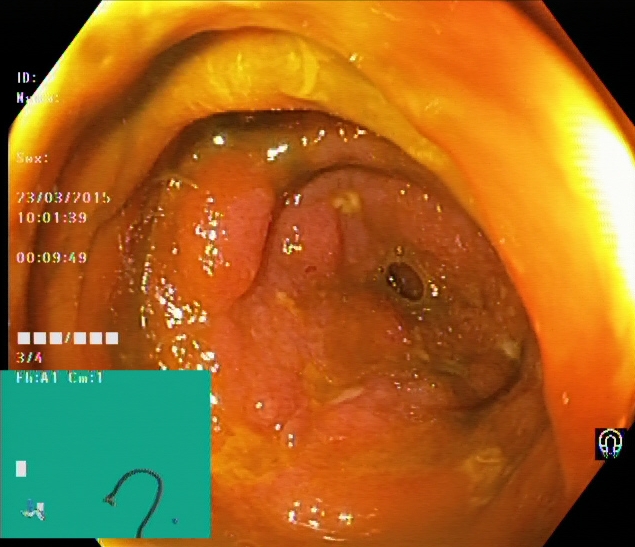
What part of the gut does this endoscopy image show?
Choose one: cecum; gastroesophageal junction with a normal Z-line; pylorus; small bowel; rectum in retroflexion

cecum